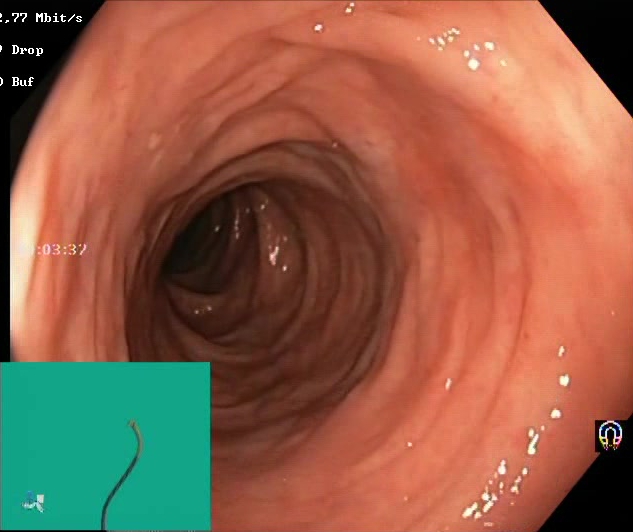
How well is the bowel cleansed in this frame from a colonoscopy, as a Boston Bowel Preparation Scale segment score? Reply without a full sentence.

Boston Bowel Preparation Scale score 2–3 (adequate preparation)